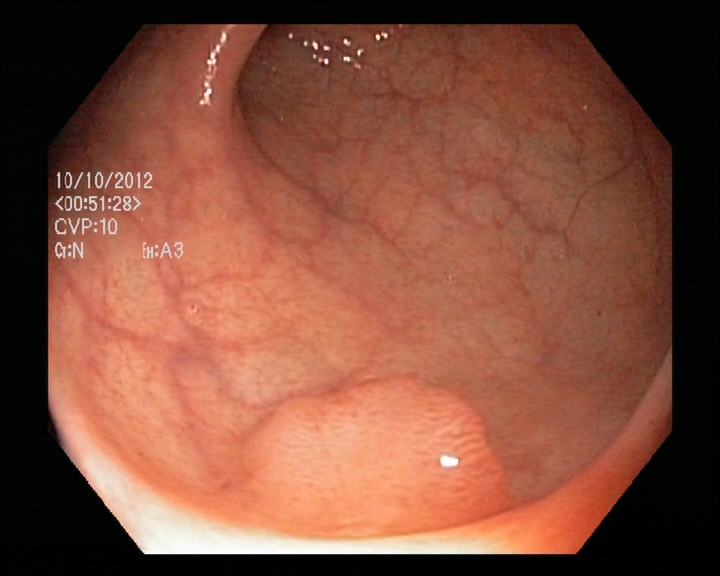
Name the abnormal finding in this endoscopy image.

colon polyp